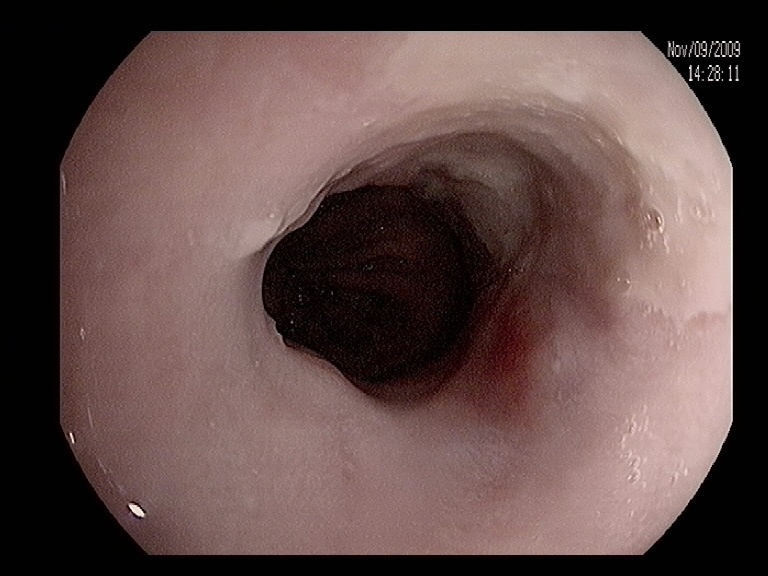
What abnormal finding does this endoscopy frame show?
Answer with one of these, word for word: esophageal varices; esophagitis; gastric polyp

esophagitis